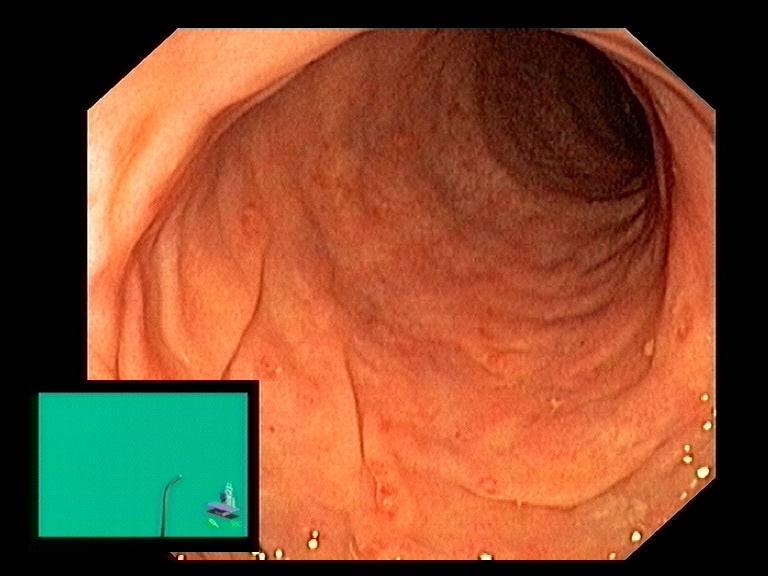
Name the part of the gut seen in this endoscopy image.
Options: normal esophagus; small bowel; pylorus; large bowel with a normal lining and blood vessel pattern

large bowel with a normal lining and blood vessel pattern